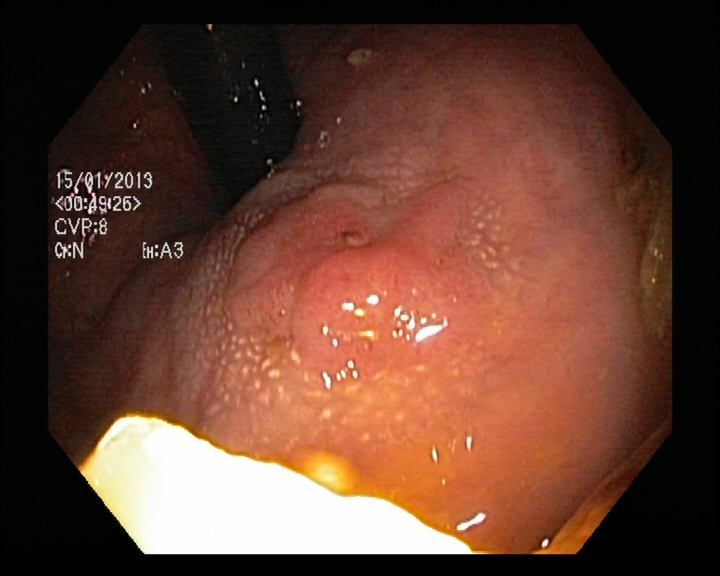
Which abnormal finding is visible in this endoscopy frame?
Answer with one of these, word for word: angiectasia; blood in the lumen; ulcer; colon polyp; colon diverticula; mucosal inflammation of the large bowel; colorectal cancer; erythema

colon polyp